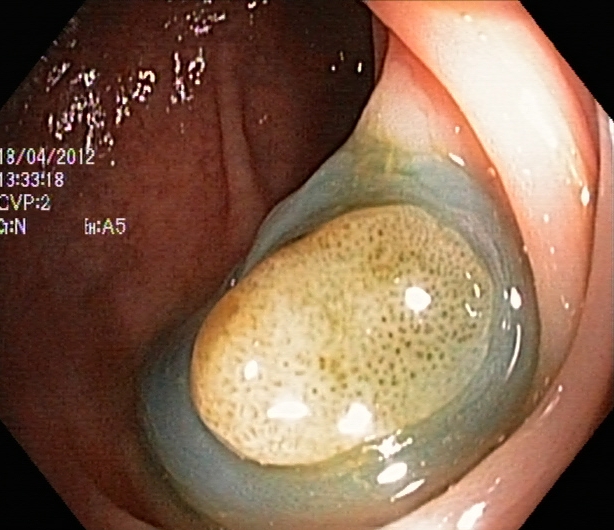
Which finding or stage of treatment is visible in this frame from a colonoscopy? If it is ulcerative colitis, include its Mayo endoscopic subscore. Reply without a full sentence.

dyed and lifted polyp (pre-resection)